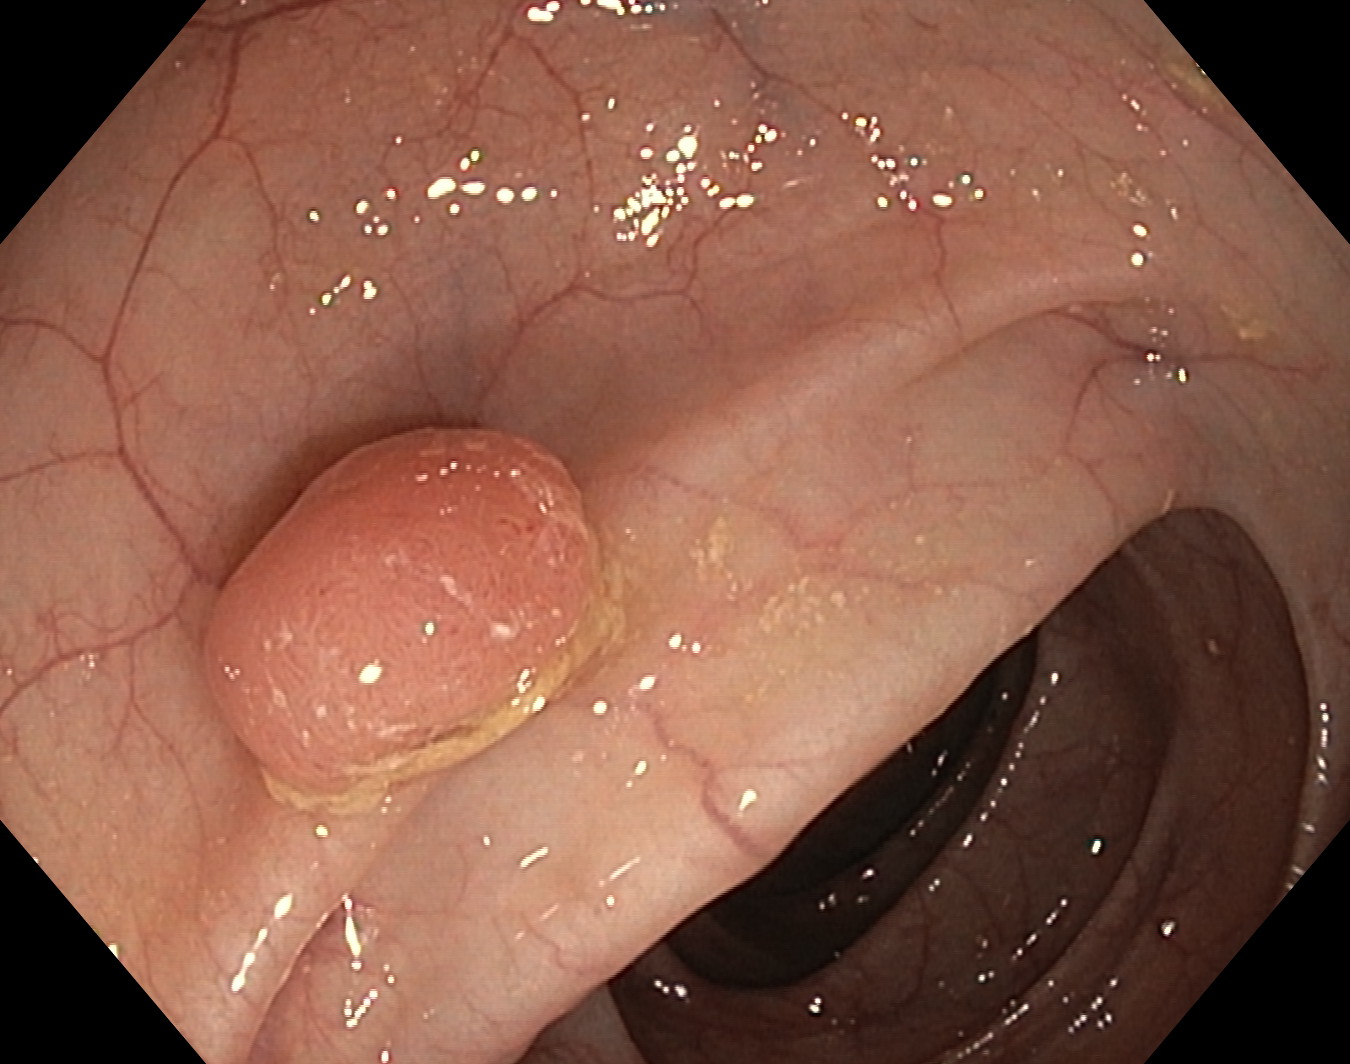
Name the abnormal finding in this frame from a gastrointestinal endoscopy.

colon polyp